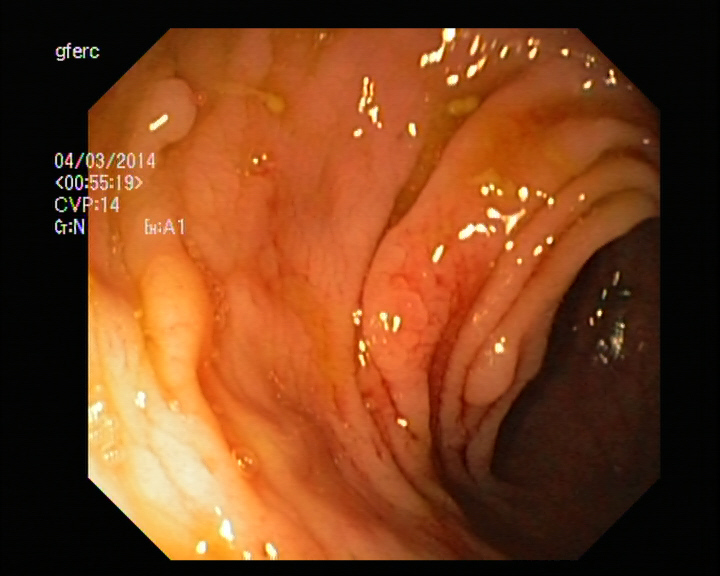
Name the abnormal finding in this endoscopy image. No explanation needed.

colon polyp